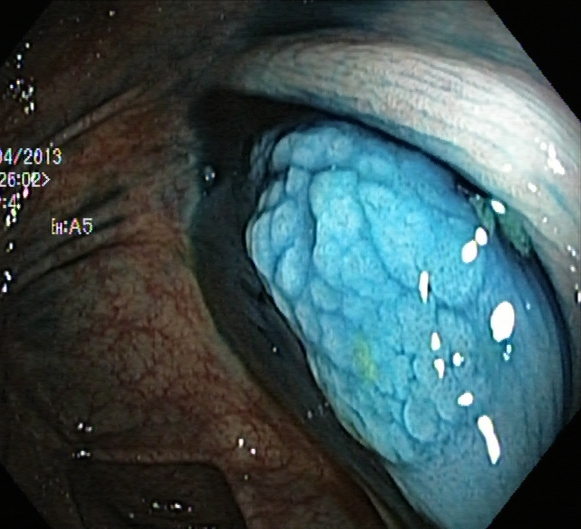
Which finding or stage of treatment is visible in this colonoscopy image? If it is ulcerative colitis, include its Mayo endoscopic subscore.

dyed and lifted polyp (pre-resection)